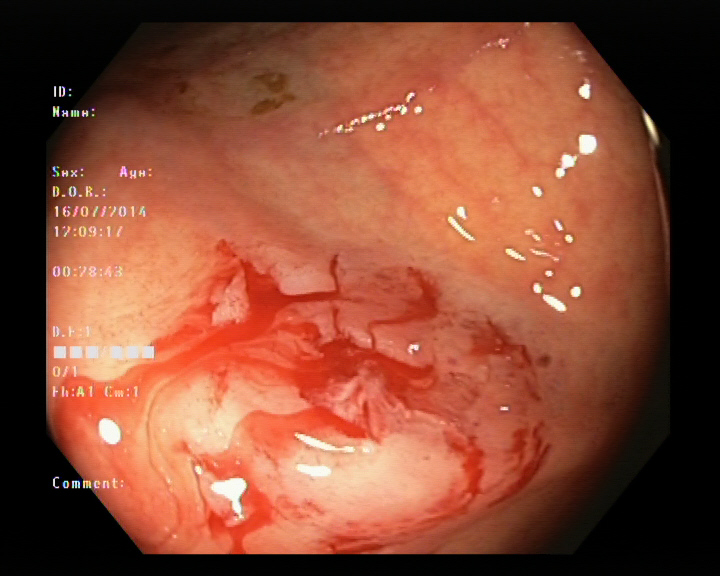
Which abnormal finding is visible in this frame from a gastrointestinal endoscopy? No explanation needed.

blood in the lumen